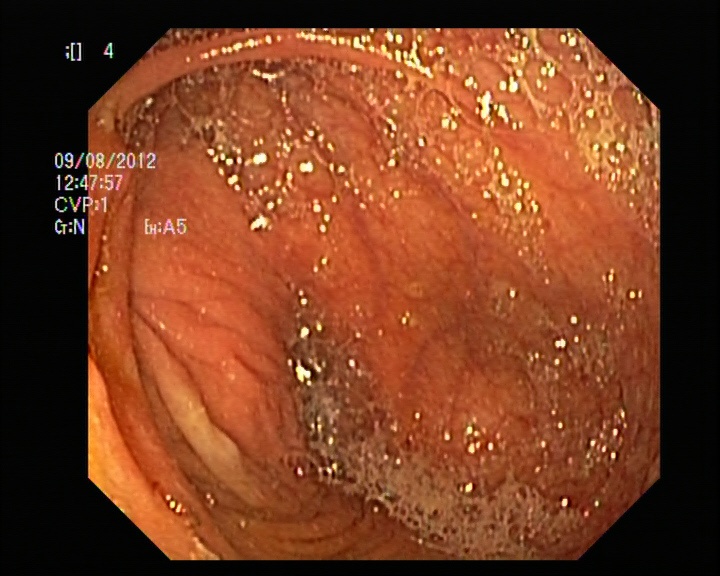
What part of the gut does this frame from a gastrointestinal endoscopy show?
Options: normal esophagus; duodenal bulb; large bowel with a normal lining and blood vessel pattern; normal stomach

large bowel with a normal lining and blood vessel pattern